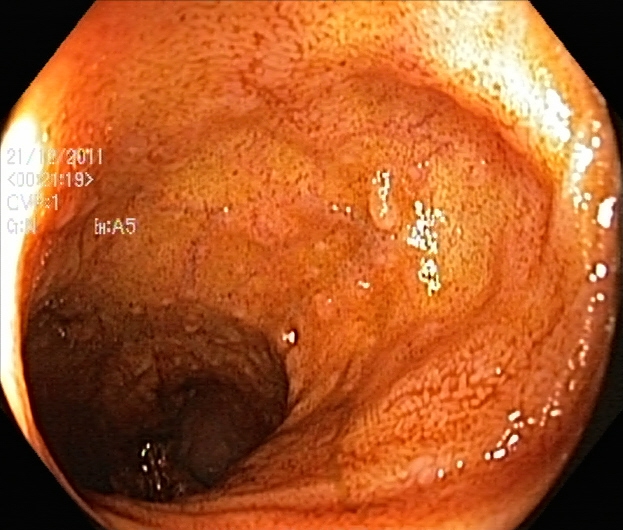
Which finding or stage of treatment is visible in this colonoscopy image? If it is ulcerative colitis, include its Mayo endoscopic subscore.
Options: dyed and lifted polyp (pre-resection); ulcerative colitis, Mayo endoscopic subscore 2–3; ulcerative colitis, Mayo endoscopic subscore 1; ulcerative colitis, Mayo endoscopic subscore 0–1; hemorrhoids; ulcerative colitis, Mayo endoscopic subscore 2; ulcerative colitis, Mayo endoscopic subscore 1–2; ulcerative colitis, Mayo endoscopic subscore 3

ulcerative colitis, Mayo endoscopic subscore 2